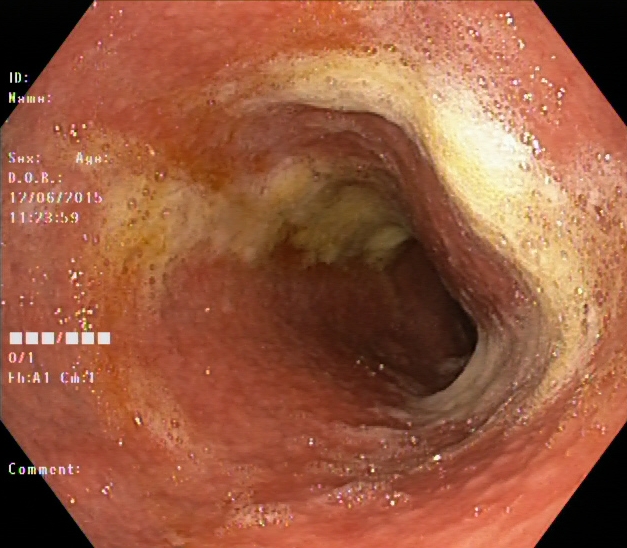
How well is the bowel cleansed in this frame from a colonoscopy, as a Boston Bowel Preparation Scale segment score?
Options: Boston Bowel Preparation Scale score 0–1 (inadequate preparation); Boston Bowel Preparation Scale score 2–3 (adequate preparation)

Boston Bowel Preparation Scale score 0–1 (inadequate preparation)